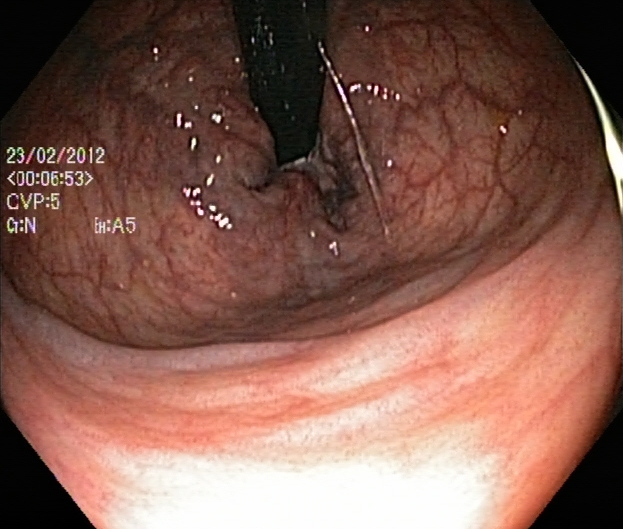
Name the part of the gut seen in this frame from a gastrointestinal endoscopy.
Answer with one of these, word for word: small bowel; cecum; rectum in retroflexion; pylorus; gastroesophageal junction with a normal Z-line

rectum in retroflexion